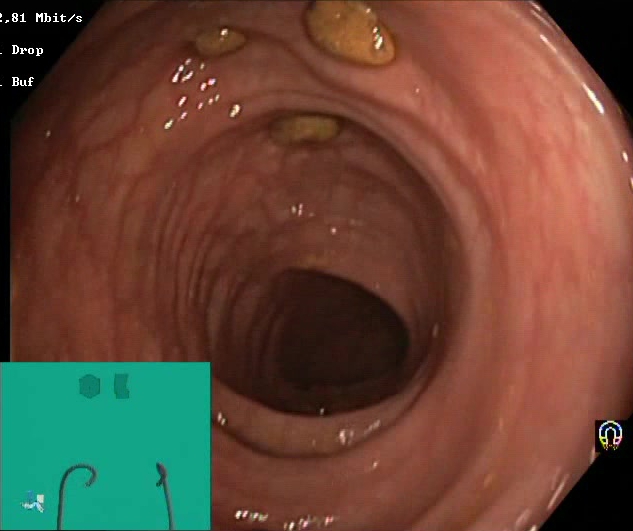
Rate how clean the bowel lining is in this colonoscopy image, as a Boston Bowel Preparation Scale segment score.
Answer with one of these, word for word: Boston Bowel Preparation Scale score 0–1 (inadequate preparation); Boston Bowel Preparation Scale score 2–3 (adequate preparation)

Boston Bowel Preparation Scale score 2–3 (adequate preparation)